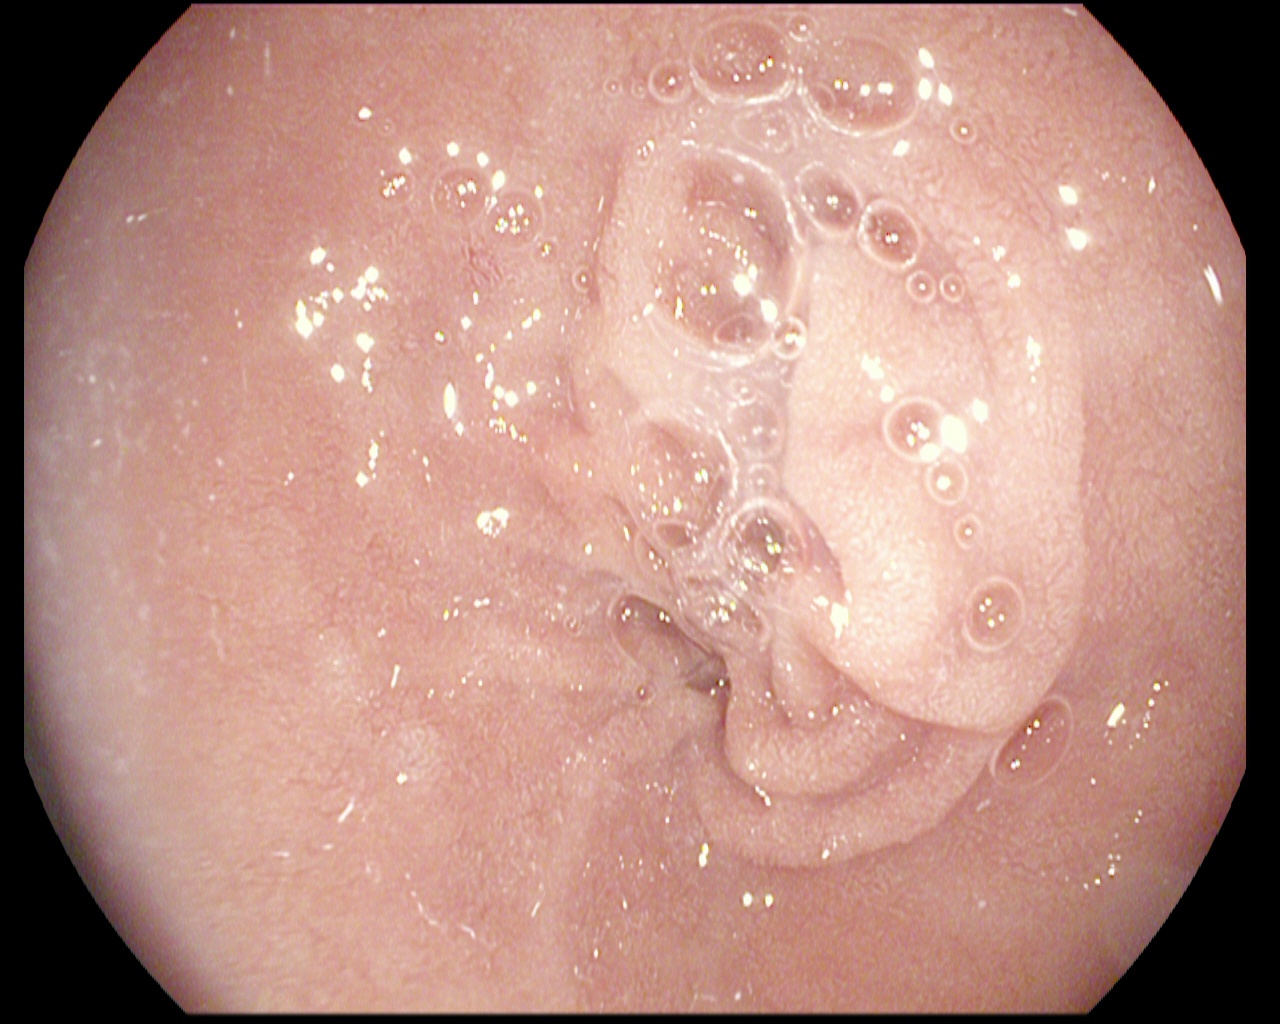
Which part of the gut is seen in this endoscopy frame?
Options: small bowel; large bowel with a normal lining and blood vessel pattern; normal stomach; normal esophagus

normal stomach